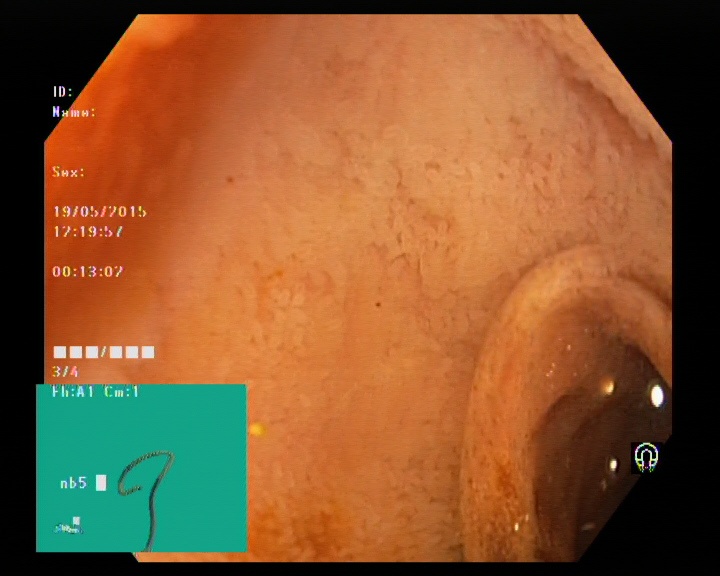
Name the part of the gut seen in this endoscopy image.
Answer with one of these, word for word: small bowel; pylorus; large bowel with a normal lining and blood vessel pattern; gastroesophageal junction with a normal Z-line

large bowel with a normal lining and blood vessel pattern